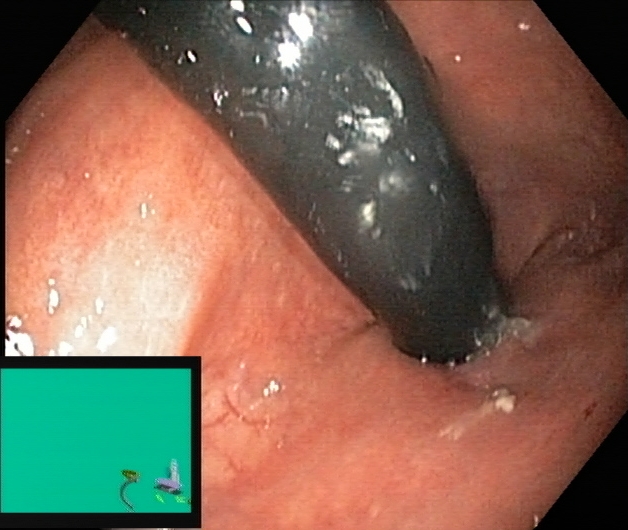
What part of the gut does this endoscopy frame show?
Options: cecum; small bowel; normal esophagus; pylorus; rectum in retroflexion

rectum in retroflexion